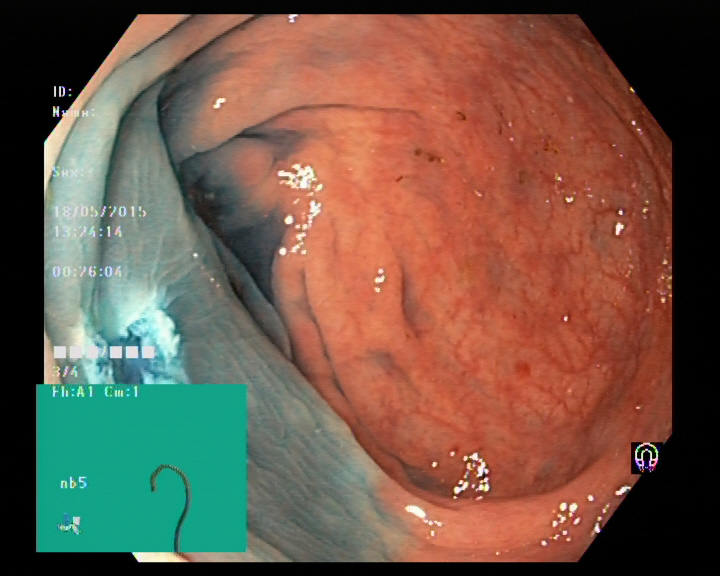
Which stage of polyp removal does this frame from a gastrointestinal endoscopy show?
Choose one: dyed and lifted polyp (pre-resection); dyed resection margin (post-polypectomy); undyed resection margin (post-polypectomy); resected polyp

dyed resection margin (post-polypectomy)